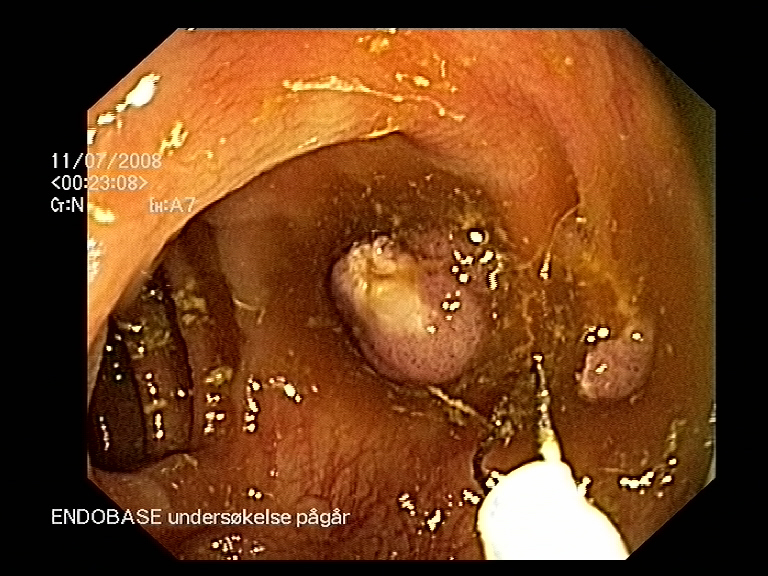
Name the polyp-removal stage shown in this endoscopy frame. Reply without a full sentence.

resected polyp